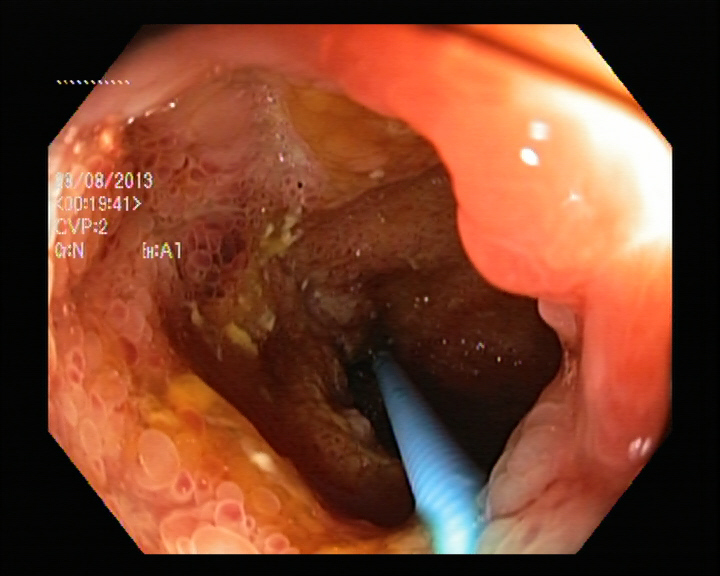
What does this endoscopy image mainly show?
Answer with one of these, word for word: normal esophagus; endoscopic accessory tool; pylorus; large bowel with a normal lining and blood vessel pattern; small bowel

endoscopic accessory tool